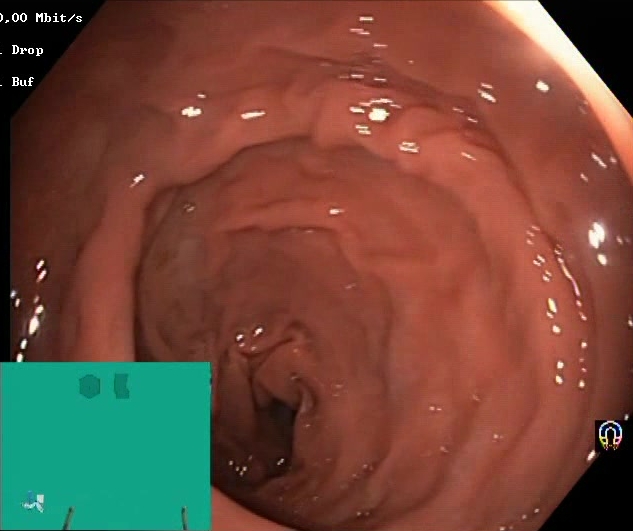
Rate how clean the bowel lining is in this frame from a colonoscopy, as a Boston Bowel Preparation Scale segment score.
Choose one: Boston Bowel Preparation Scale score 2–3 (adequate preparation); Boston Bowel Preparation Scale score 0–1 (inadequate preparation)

Boston Bowel Preparation Scale score 2–3 (adequate preparation)